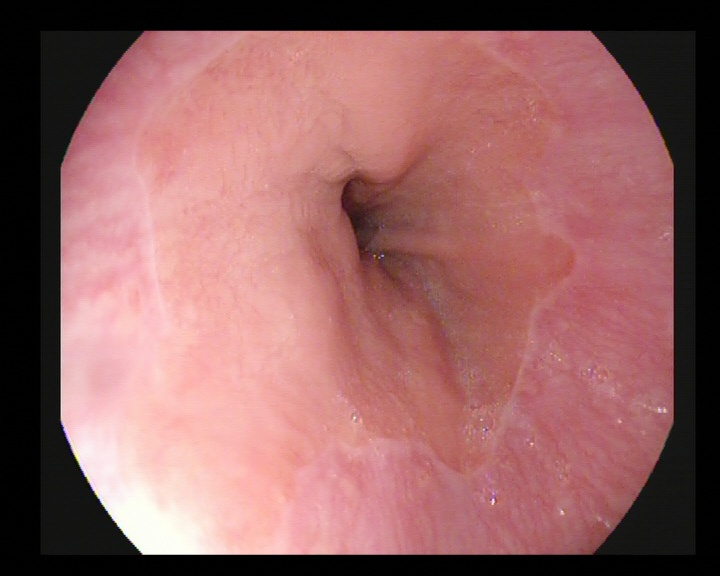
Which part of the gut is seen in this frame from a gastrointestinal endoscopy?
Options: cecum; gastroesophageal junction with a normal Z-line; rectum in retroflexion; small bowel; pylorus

gastroesophageal junction with a normal Z-line